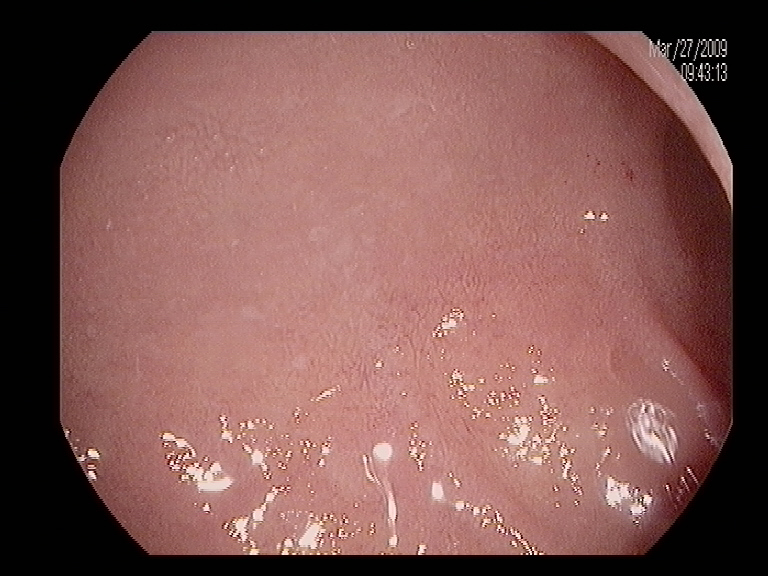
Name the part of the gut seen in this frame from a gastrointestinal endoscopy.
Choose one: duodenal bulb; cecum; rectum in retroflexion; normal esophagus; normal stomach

duodenal bulb